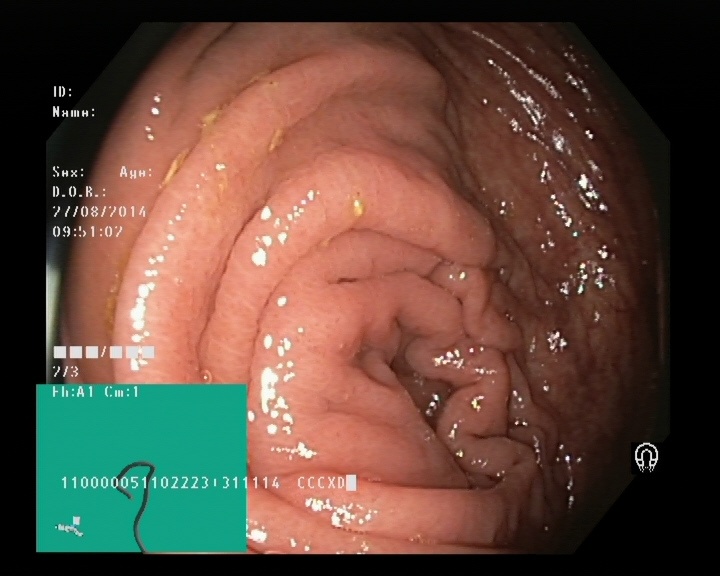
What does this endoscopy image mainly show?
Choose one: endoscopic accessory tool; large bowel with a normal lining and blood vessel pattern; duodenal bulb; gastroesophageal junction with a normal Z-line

large bowel with a normal lining and blood vessel pattern